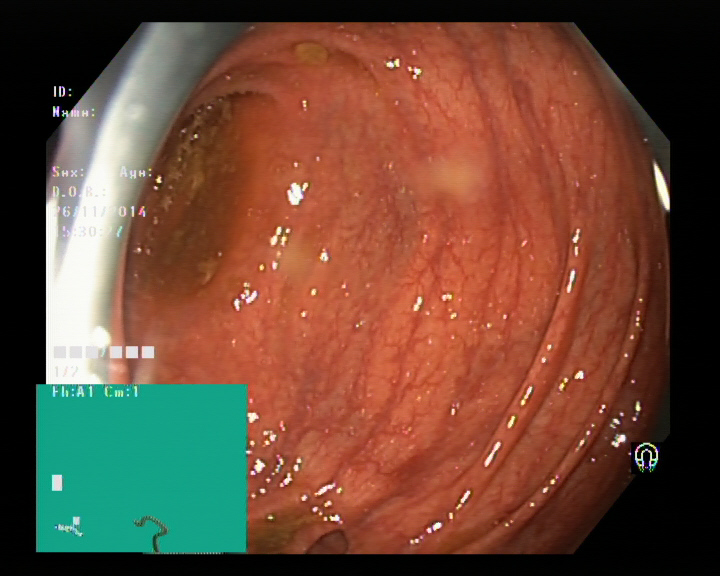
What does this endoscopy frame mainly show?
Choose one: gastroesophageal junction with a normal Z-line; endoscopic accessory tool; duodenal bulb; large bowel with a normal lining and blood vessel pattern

large bowel with a normal lining and blood vessel pattern